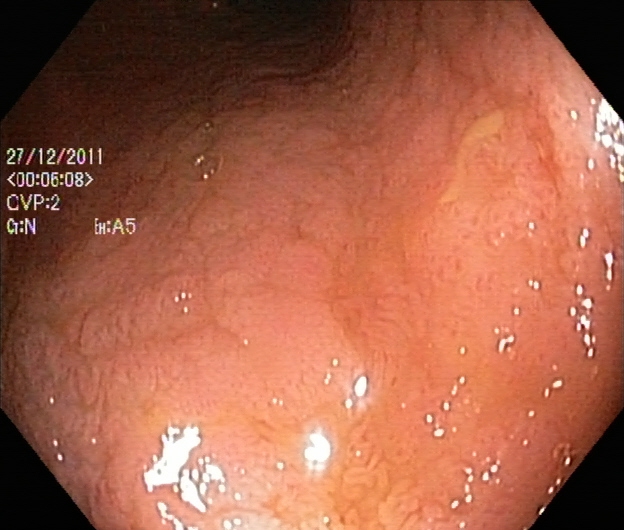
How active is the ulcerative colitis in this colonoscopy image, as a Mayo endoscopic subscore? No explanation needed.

ulcerative colitis, Mayo endoscopic subscore 2